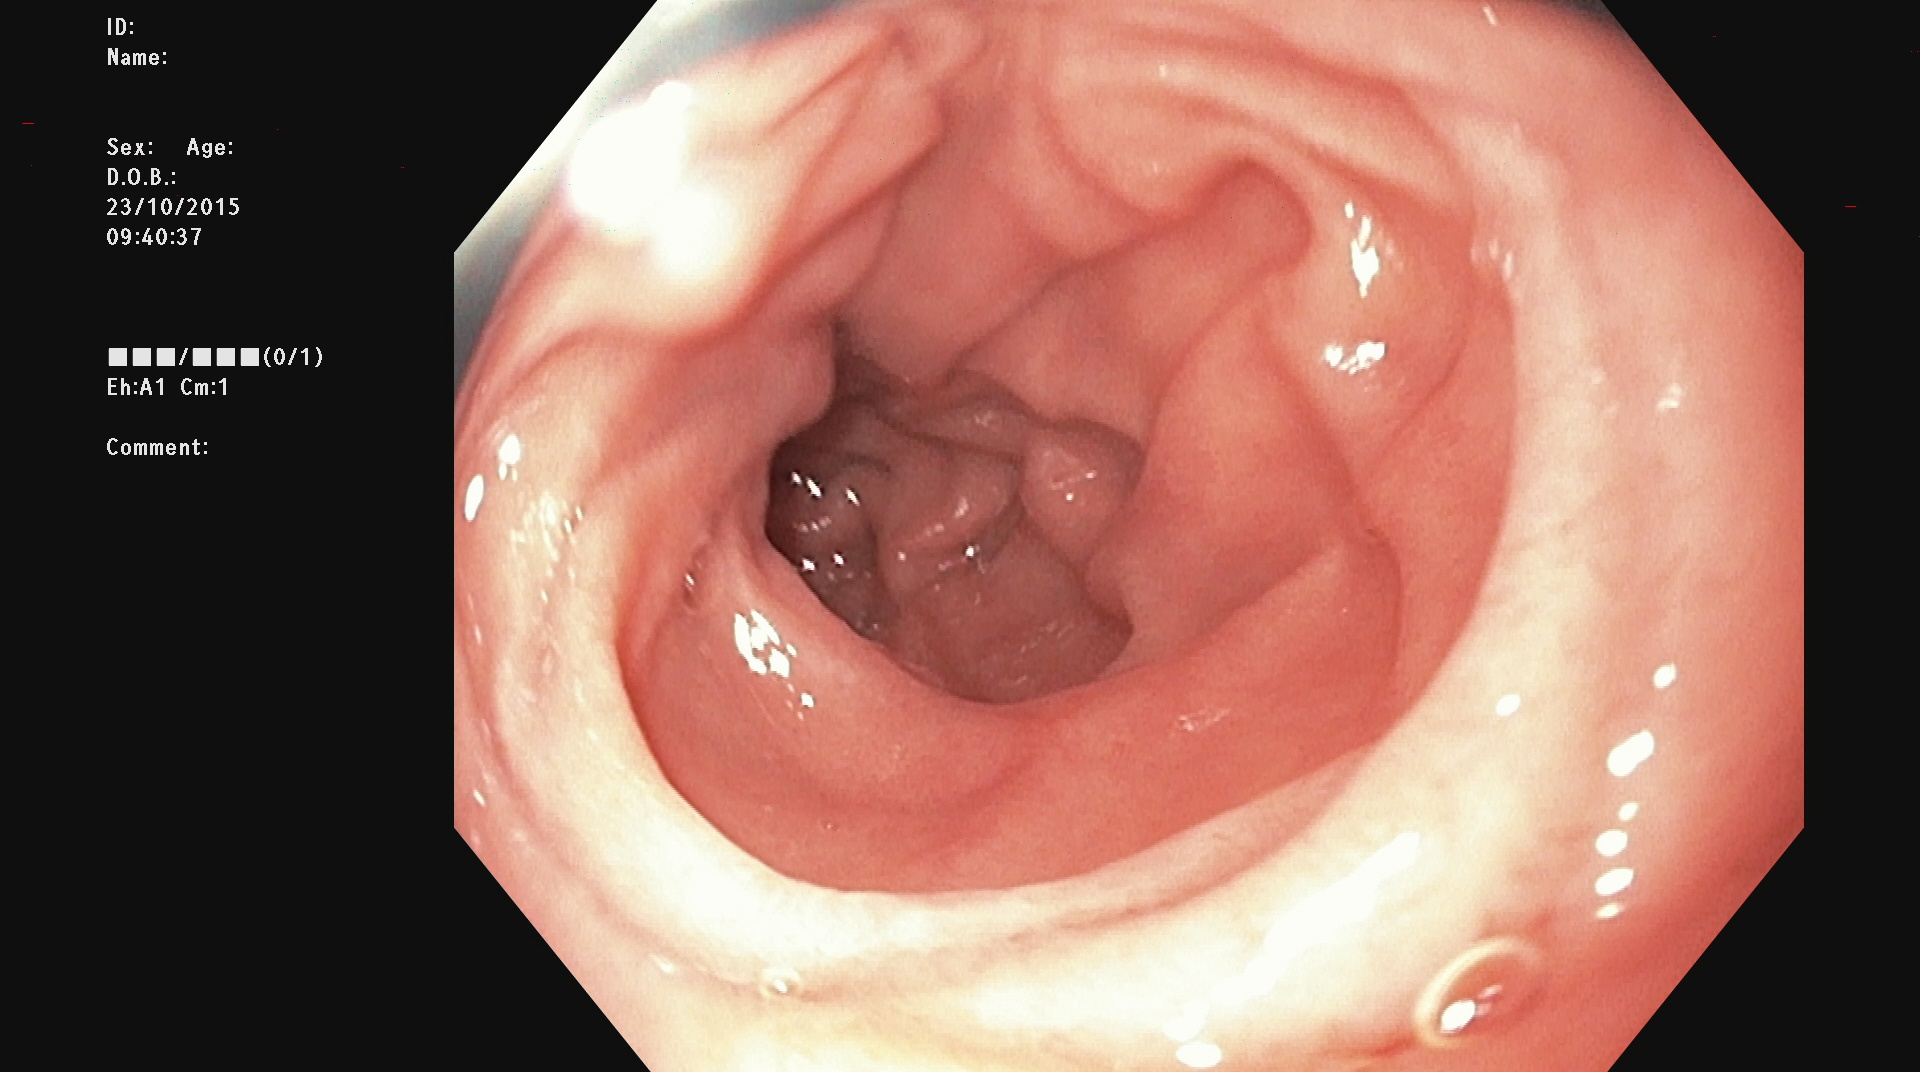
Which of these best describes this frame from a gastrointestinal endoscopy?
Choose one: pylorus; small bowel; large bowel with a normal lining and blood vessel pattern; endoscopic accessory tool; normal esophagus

small bowel